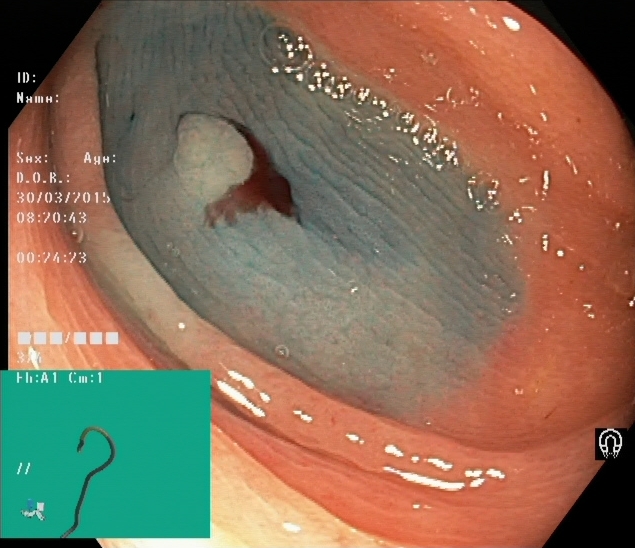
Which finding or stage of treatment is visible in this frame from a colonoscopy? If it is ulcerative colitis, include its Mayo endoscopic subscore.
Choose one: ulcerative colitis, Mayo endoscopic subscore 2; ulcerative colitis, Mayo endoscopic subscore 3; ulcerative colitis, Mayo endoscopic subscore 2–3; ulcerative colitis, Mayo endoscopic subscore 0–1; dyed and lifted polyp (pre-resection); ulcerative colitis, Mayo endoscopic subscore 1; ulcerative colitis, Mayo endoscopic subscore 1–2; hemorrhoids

dyed and lifted polyp (pre-resection)